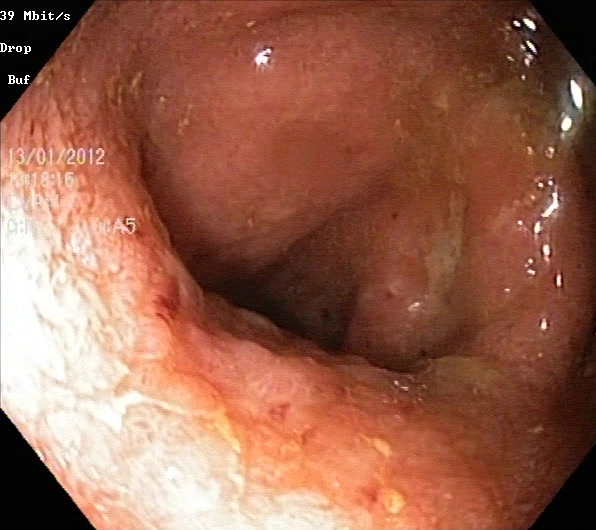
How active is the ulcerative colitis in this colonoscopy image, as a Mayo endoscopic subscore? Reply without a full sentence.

ulcerative colitis, Mayo endoscopic subscore 2